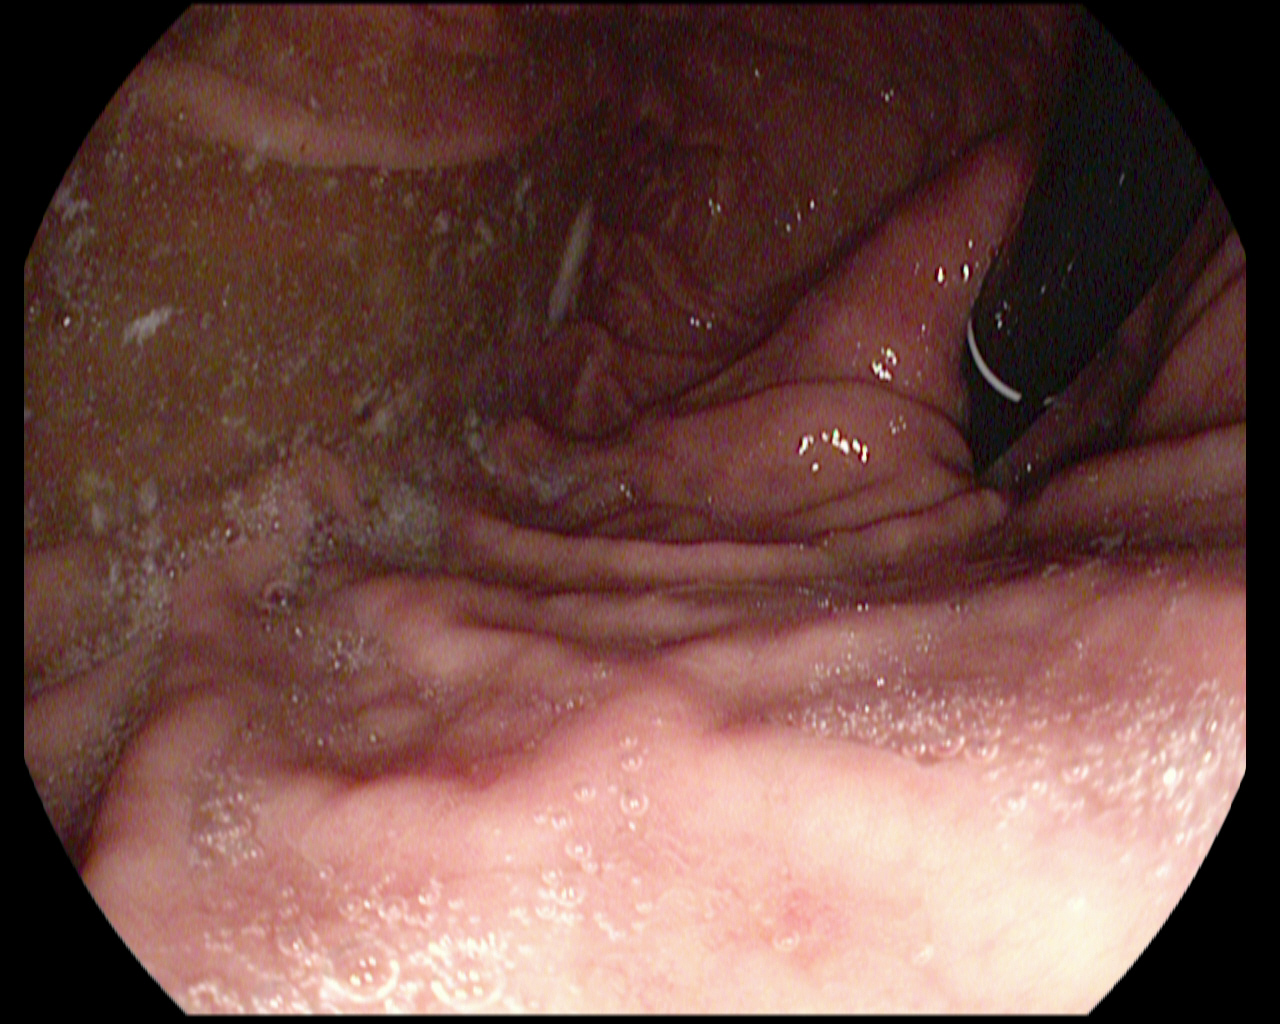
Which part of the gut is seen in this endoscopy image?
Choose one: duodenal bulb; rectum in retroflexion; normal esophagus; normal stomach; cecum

normal stomach